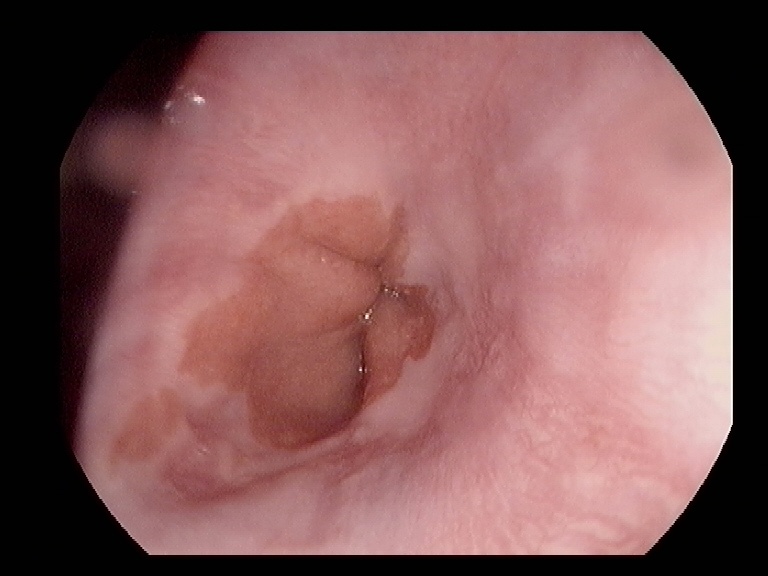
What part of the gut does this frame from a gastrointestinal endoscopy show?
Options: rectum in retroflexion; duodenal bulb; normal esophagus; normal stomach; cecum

normal esophagus